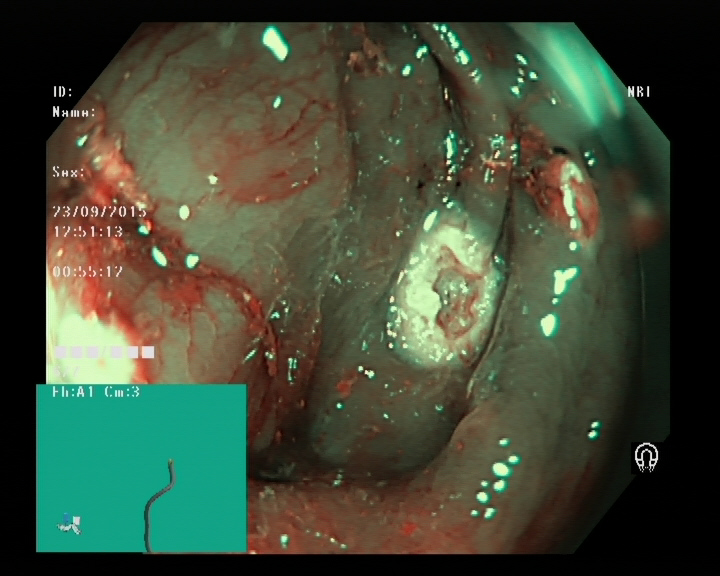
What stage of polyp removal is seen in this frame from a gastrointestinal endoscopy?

dyed resection margin (post-polypectomy)